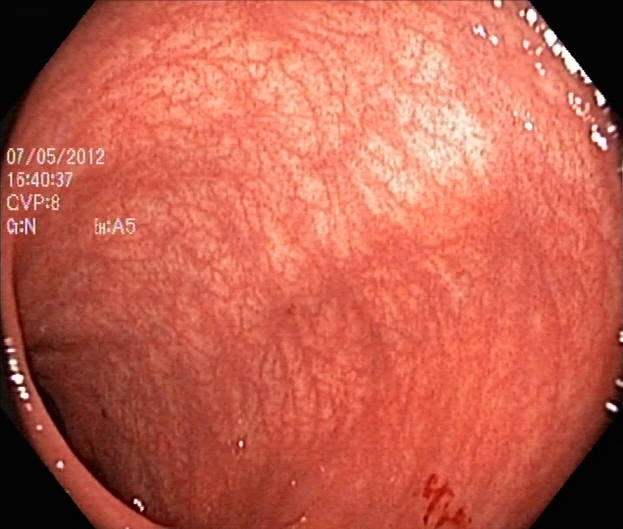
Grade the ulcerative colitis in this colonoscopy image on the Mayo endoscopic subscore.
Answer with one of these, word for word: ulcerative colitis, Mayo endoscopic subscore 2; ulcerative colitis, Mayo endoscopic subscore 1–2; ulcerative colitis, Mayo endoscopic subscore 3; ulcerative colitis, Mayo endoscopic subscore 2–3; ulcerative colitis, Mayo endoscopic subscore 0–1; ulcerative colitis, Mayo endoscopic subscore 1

ulcerative colitis, Mayo endoscopic subscore 1